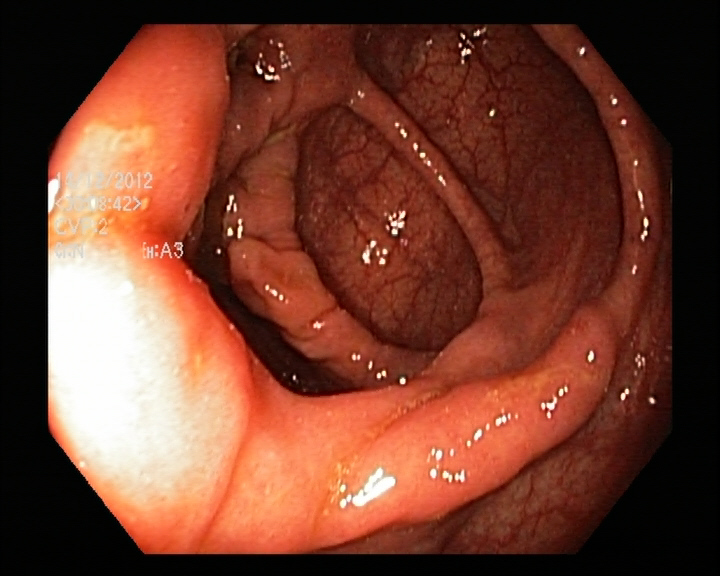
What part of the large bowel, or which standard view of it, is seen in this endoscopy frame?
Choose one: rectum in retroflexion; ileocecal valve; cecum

ileocecal valve